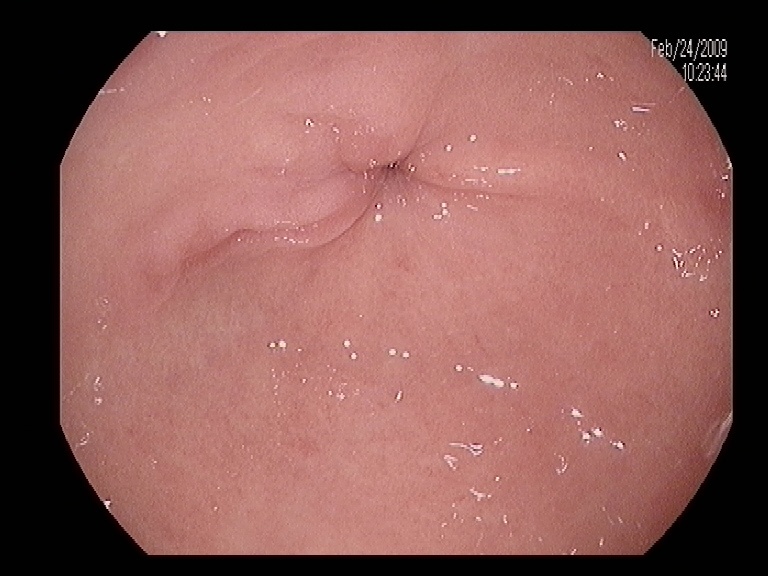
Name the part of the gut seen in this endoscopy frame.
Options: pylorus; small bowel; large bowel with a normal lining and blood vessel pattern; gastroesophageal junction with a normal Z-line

pylorus